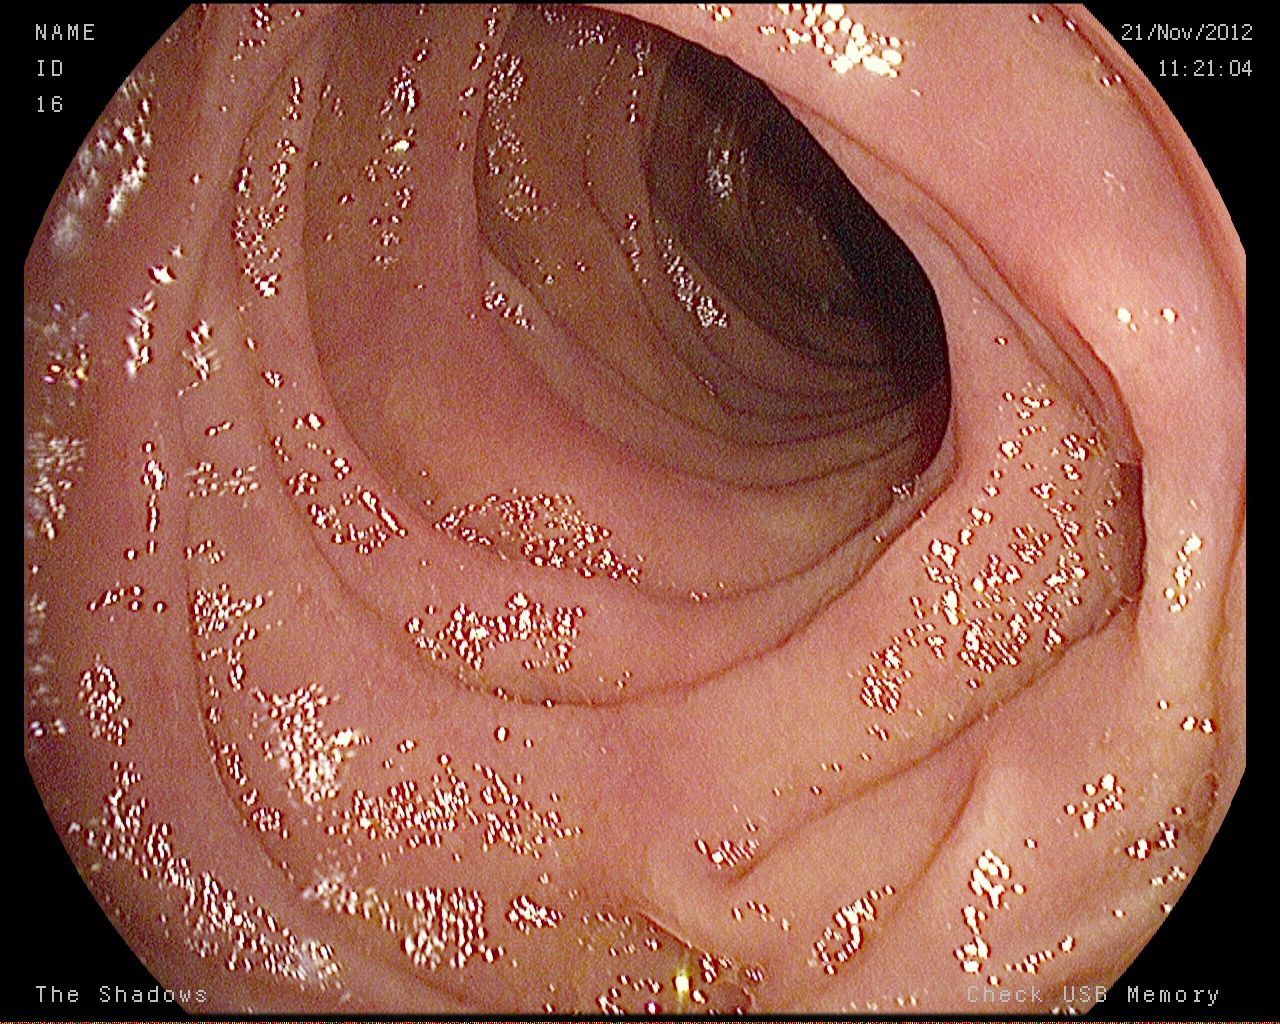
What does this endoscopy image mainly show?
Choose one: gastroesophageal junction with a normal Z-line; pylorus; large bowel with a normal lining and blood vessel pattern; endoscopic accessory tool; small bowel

small bowel